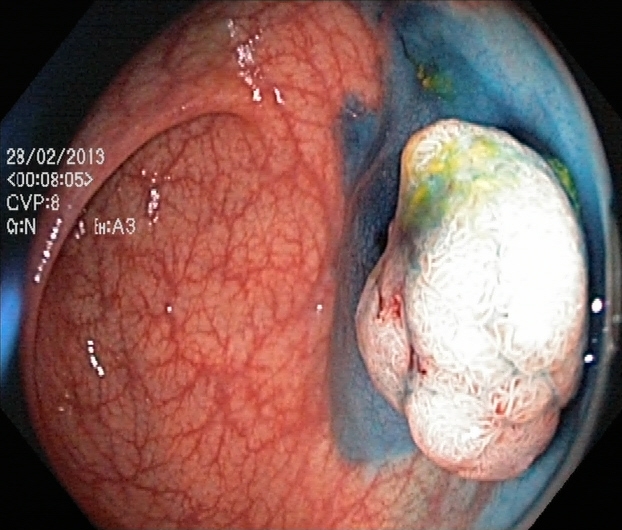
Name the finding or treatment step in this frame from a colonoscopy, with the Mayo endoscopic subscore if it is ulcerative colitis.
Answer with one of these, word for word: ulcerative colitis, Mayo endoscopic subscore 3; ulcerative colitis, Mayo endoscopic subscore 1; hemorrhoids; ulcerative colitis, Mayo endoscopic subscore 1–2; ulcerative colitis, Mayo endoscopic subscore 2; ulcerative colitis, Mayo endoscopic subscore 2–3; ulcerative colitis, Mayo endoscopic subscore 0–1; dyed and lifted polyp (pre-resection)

dyed and lifted polyp (pre-resection)